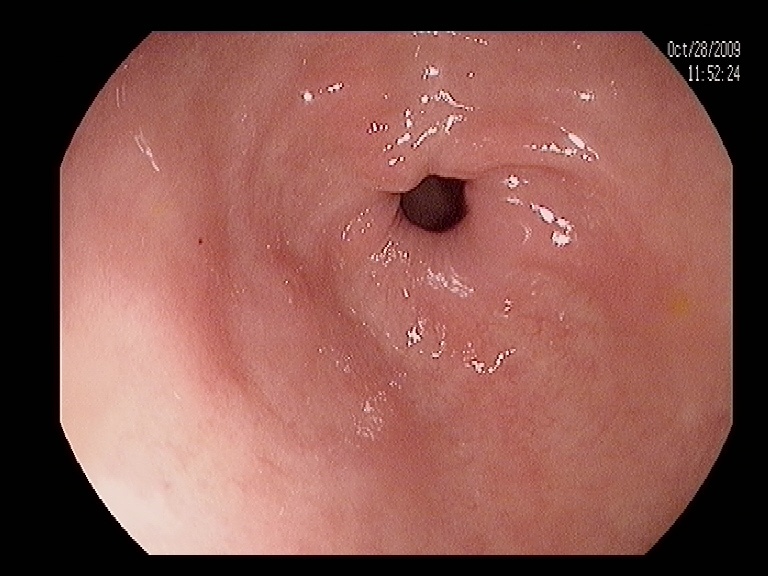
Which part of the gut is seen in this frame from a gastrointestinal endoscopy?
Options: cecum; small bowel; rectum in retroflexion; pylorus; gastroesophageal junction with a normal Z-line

pylorus